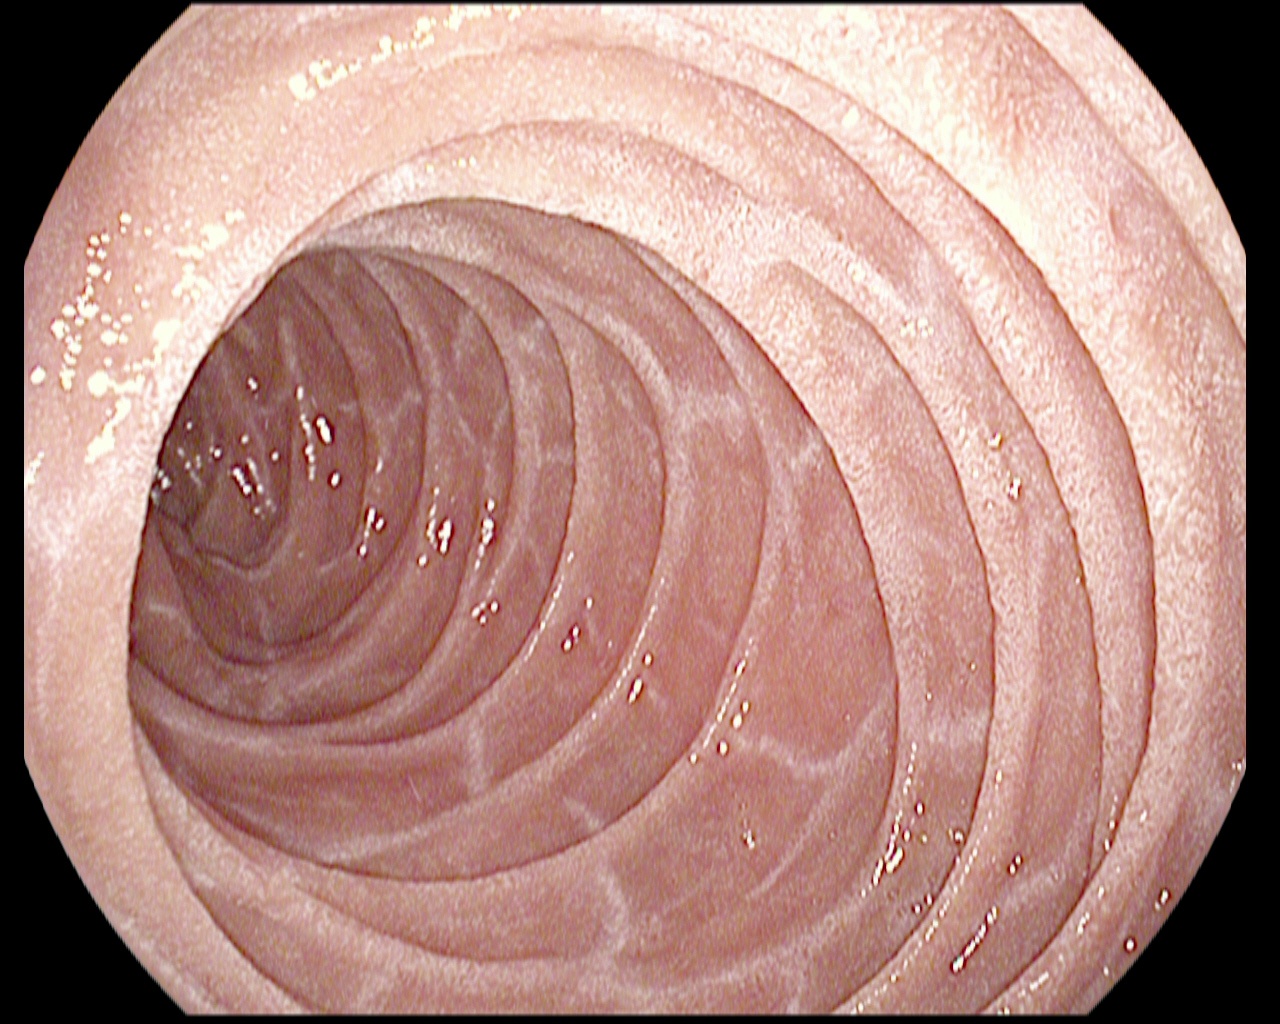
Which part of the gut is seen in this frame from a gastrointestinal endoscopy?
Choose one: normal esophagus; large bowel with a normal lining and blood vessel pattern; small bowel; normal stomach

small bowel